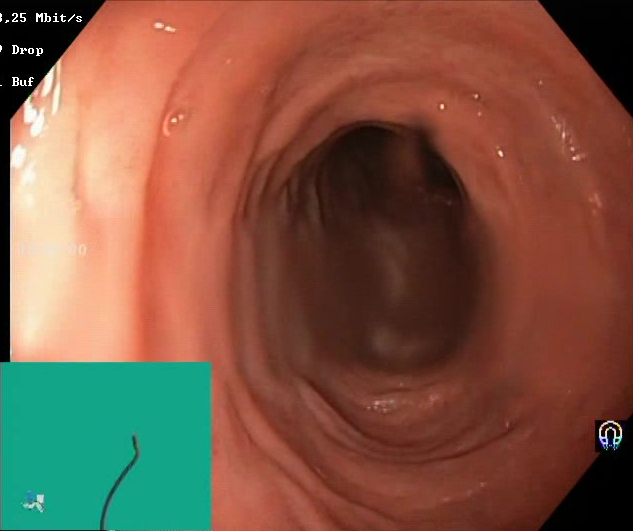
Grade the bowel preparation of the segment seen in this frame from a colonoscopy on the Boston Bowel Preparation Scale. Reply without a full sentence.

Boston Bowel Preparation Scale score 2–3 (adequate preparation)